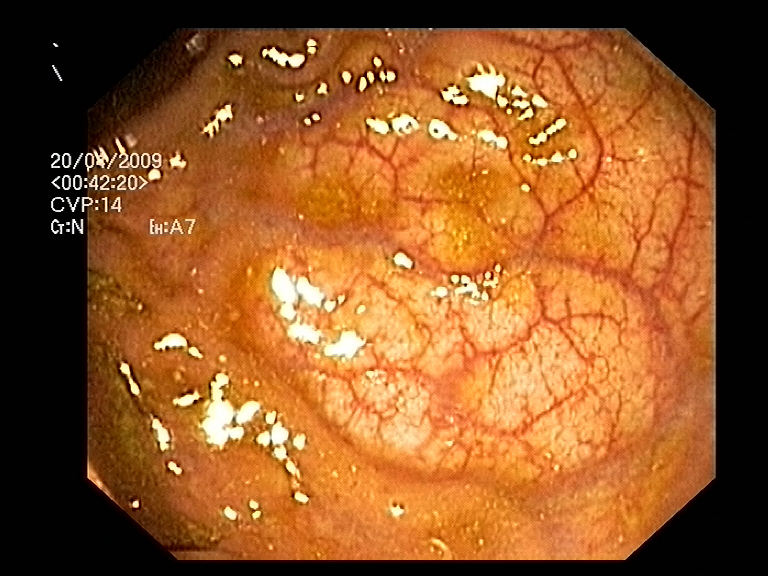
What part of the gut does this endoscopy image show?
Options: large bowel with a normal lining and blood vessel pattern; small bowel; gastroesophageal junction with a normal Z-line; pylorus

large bowel with a normal lining and blood vessel pattern